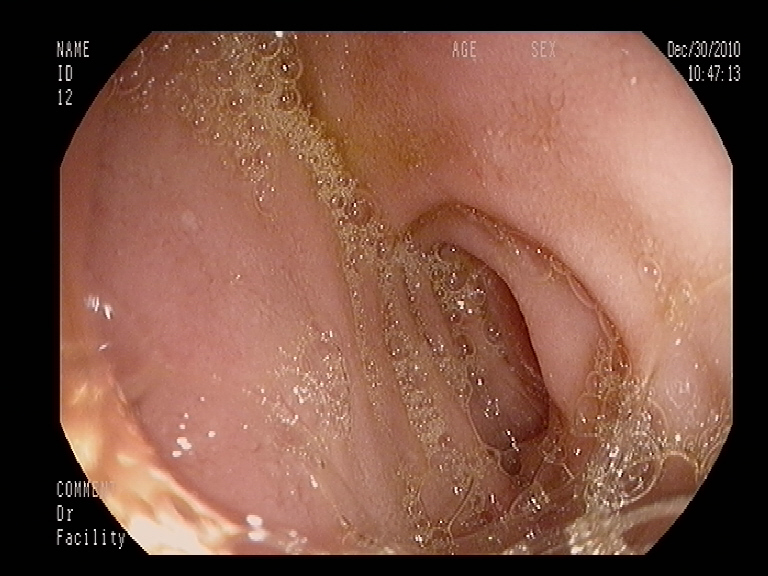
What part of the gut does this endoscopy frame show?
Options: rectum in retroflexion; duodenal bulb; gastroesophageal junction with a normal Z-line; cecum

duodenal bulb